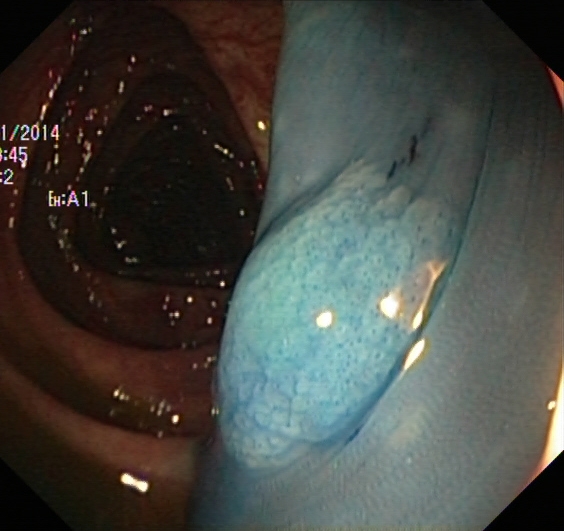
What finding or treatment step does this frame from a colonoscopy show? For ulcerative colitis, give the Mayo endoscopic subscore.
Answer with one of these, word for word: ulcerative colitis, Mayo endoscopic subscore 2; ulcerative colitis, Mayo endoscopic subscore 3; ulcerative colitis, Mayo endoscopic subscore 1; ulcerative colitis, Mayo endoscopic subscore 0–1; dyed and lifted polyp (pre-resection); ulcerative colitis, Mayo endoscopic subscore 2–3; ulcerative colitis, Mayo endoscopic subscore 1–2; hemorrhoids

dyed and lifted polyp (pre-resection)